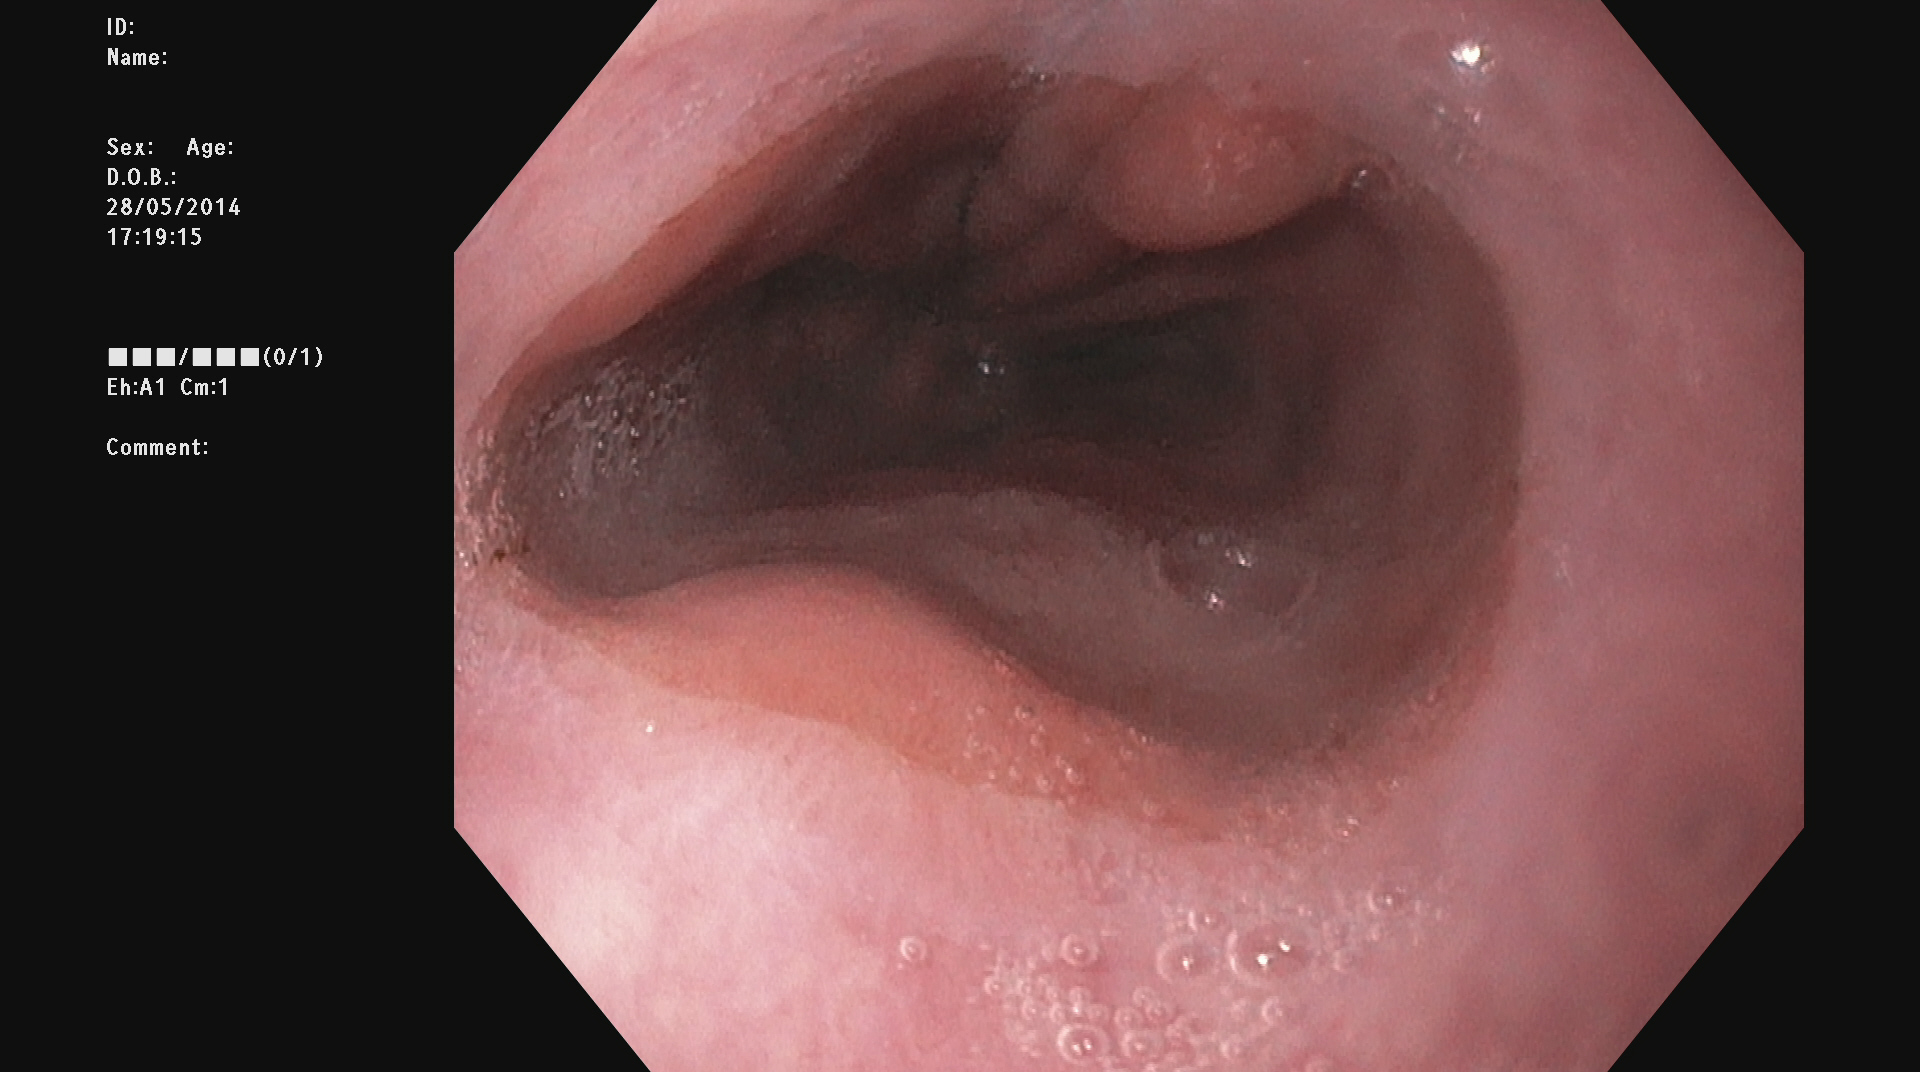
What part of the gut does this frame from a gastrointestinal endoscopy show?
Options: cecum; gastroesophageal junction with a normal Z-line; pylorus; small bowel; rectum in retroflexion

gastroesophageal junction with a normal Z-line